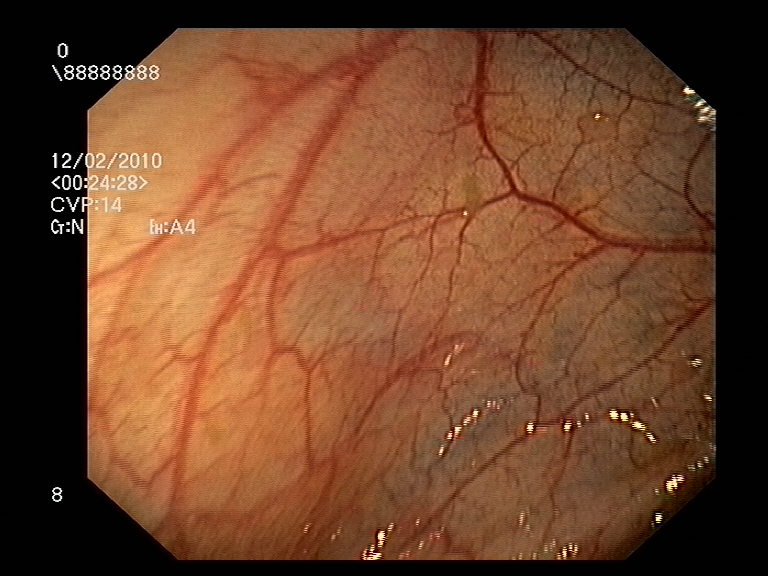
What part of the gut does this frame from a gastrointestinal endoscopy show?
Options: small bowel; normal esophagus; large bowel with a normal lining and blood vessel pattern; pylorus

large bowel with a normal lining and blood vessel pattern